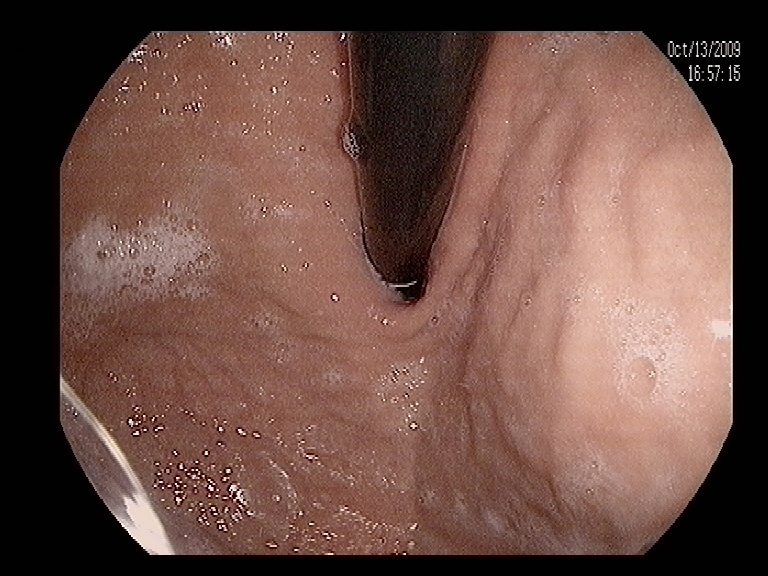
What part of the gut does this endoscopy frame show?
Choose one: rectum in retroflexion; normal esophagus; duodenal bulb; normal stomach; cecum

normal stomach